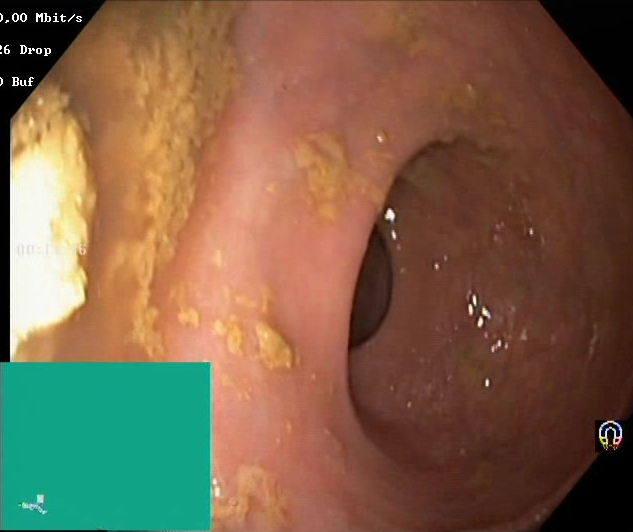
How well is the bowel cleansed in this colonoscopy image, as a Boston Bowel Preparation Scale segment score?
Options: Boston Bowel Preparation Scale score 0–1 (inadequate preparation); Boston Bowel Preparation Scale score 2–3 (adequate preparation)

Boston Bowel Preparation Scale score 0–1 (inadequate preparation)